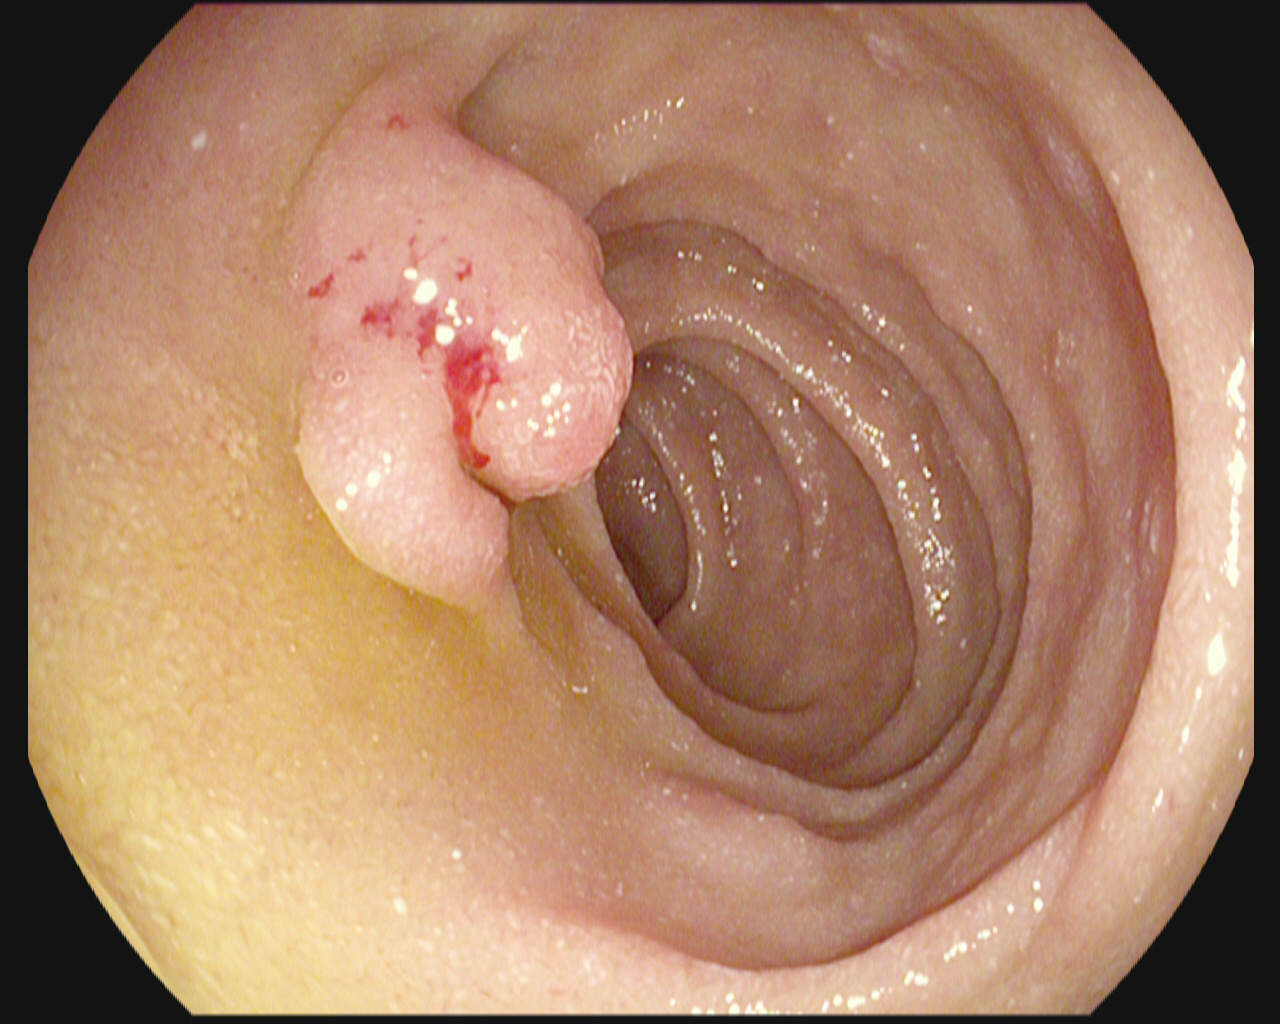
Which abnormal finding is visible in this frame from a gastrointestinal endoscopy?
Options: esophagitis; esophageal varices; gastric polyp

gastric polyp